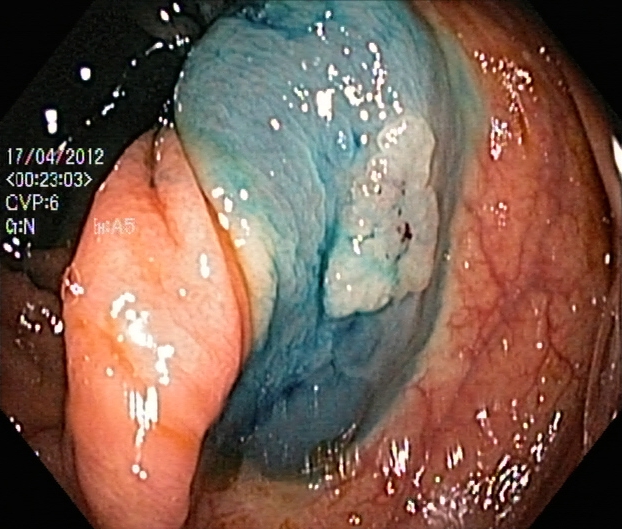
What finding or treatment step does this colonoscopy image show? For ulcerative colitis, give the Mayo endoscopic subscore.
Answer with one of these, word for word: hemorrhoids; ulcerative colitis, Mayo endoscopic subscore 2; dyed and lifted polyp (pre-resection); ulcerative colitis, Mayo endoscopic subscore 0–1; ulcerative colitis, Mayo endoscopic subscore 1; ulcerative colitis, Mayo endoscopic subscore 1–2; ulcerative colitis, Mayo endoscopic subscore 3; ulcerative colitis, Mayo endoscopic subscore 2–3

dyed and lifted polyp (pre-resection)